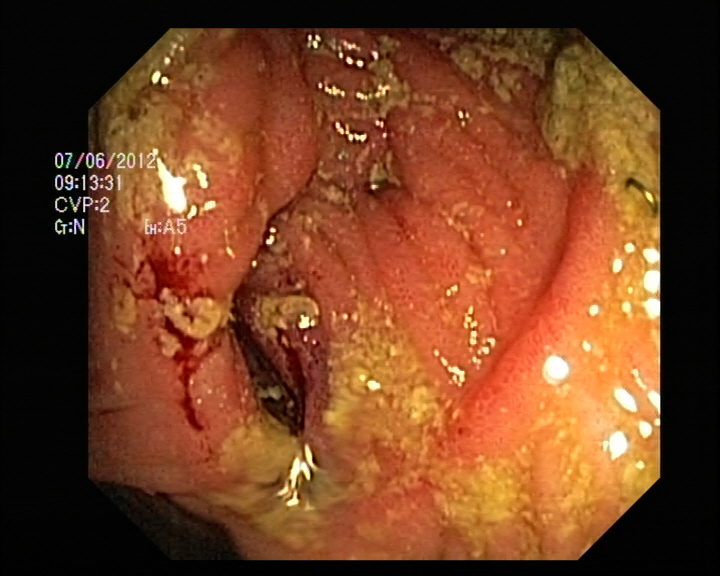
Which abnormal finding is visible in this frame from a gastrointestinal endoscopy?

colon polyp